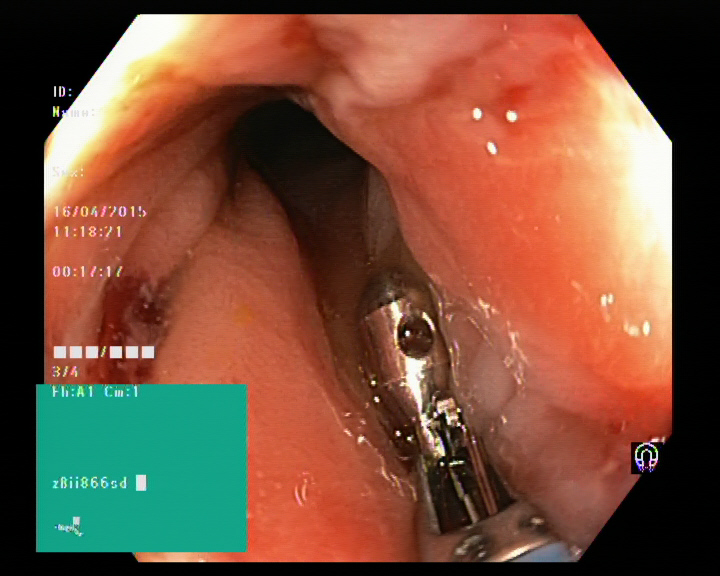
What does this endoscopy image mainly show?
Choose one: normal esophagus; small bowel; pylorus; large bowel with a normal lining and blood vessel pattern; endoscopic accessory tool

endoscopic accessory tool